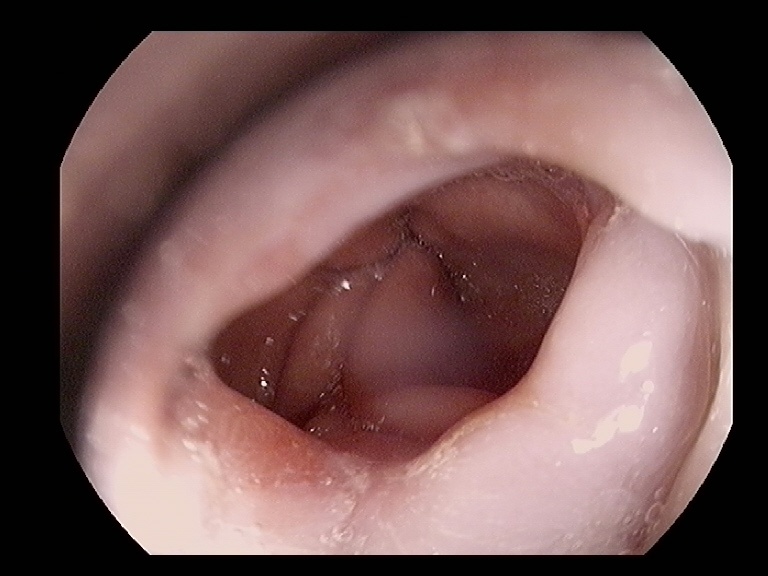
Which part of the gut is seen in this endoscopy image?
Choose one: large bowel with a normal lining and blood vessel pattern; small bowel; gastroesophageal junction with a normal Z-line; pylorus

gastroesophageal junction with a normal Z-line